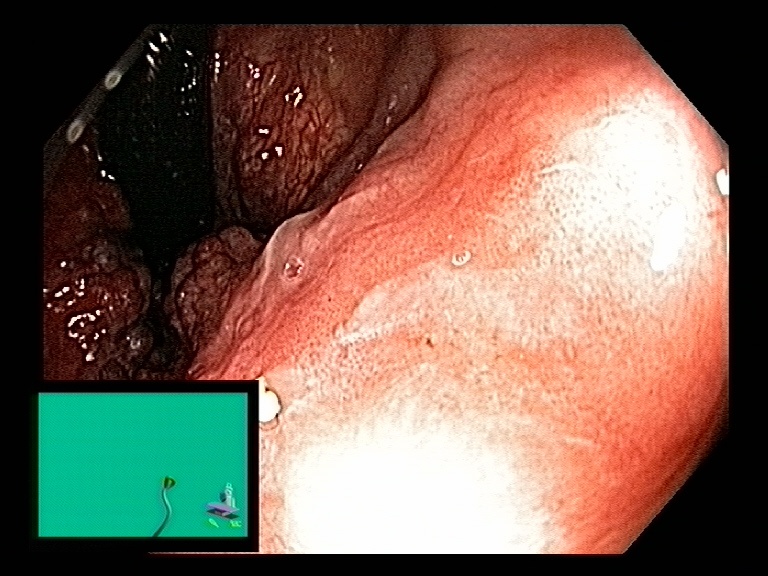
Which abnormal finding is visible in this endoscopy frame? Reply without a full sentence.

colon polyp